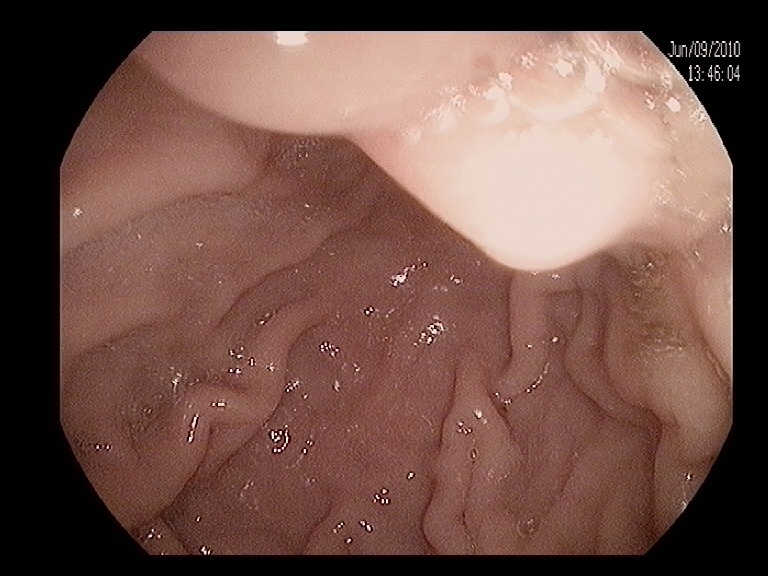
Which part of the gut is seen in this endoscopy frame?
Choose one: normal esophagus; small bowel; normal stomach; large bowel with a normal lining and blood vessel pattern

normal stomach